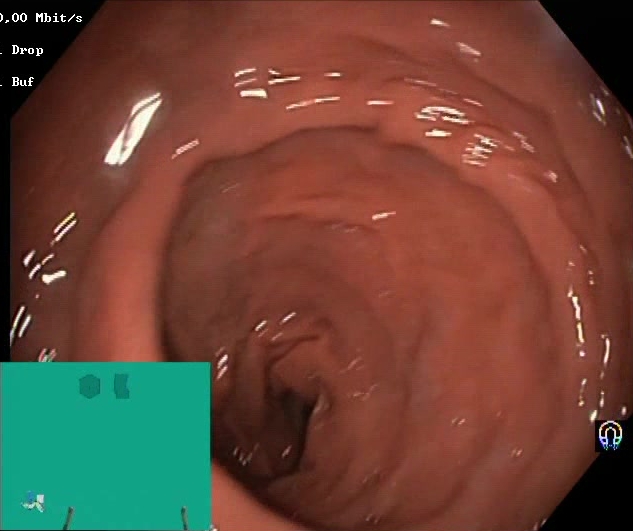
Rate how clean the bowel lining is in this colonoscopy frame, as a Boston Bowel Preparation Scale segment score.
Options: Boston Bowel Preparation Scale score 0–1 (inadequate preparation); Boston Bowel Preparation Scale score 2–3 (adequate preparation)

Boston Bowel Preparation Scale score 2–3 (adequate preparation)